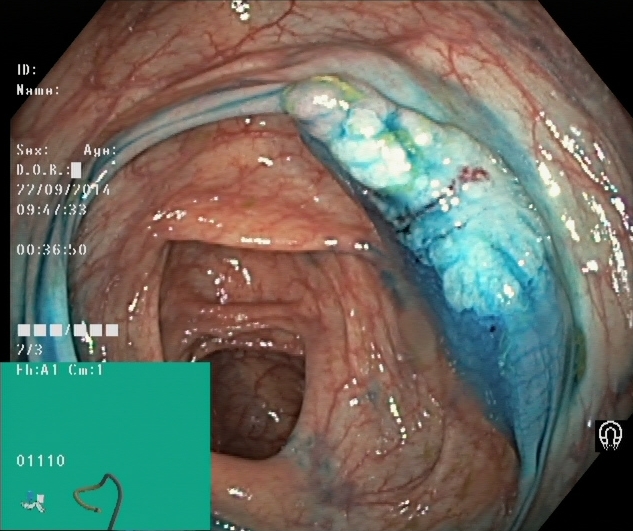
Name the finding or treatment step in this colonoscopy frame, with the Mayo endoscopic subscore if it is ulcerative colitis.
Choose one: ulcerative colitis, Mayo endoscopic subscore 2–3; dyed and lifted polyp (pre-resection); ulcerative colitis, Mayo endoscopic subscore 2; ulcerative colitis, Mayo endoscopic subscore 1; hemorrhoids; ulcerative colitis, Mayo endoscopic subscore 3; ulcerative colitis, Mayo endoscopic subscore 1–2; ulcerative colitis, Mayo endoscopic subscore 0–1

dyed and lifted polyp (pre-resection)